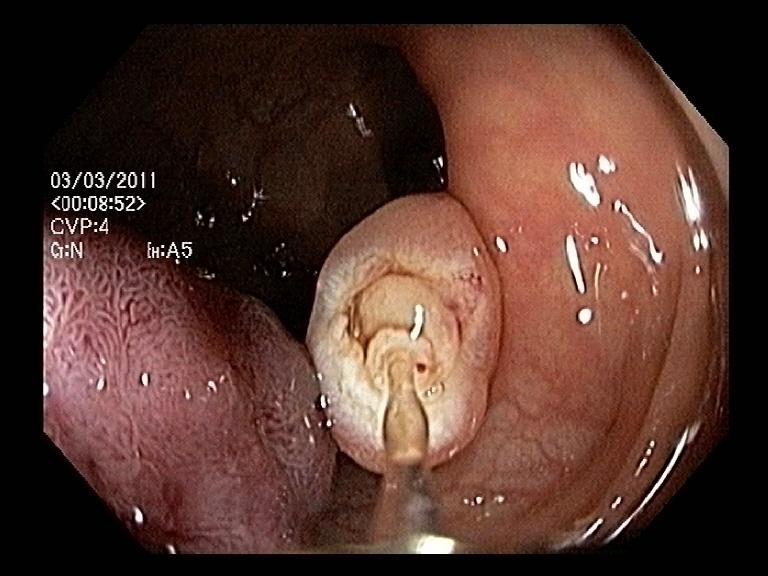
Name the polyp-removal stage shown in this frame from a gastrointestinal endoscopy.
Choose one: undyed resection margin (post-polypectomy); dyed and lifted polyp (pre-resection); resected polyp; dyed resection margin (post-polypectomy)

resected polyp